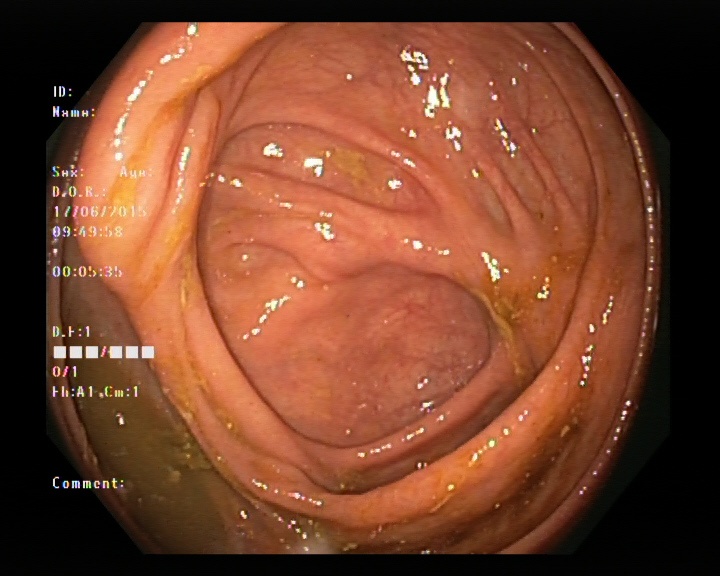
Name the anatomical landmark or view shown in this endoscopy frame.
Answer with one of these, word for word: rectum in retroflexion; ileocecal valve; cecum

cecum